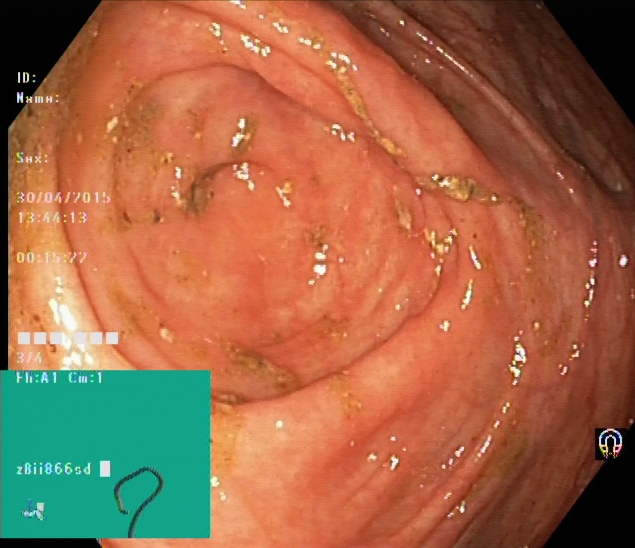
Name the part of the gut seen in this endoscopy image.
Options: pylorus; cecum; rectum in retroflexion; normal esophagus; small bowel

cecum